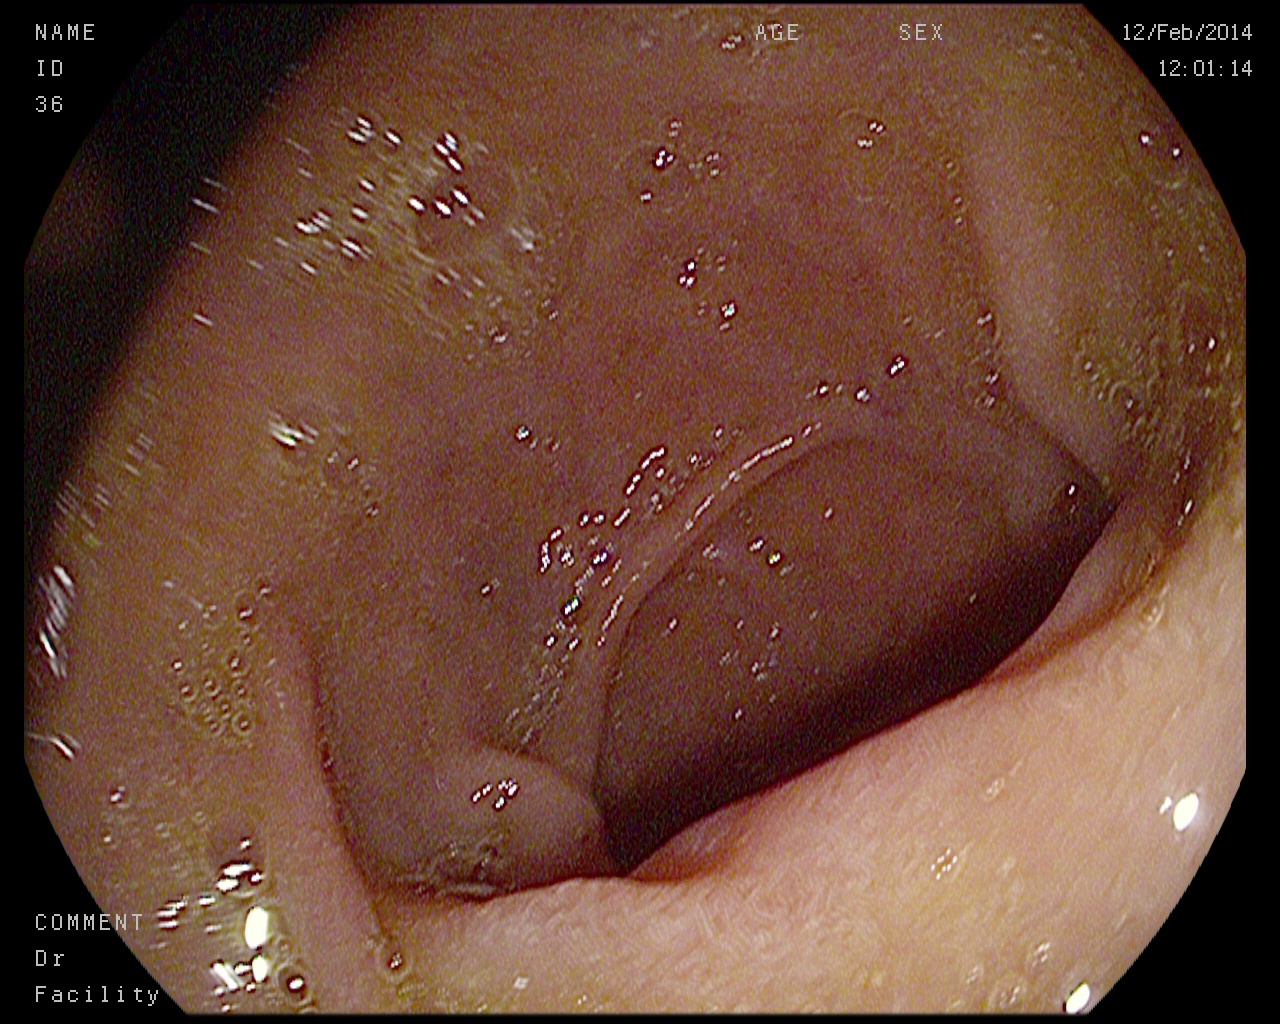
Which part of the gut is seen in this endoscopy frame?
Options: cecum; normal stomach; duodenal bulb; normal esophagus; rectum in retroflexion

duodenal bulb